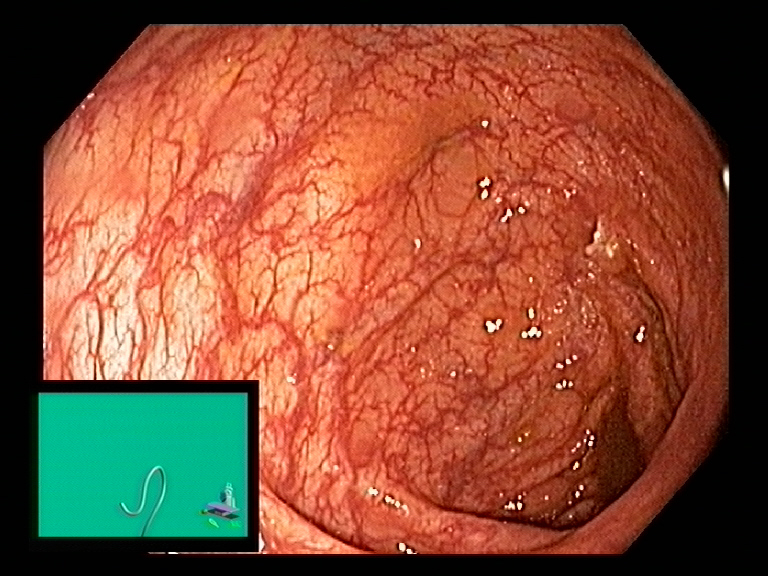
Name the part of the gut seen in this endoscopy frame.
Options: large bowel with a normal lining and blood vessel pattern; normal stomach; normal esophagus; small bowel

large bowel with a normal lining and blood vessel pattern